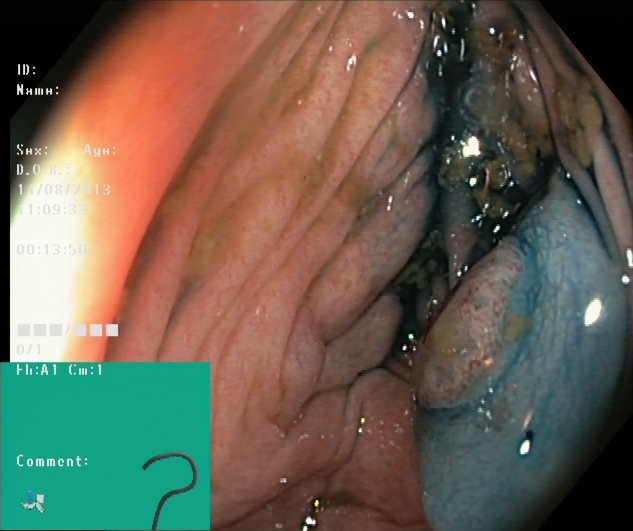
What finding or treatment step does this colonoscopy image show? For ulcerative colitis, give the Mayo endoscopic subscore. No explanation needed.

dyed and lifted polyp (pre-resection)